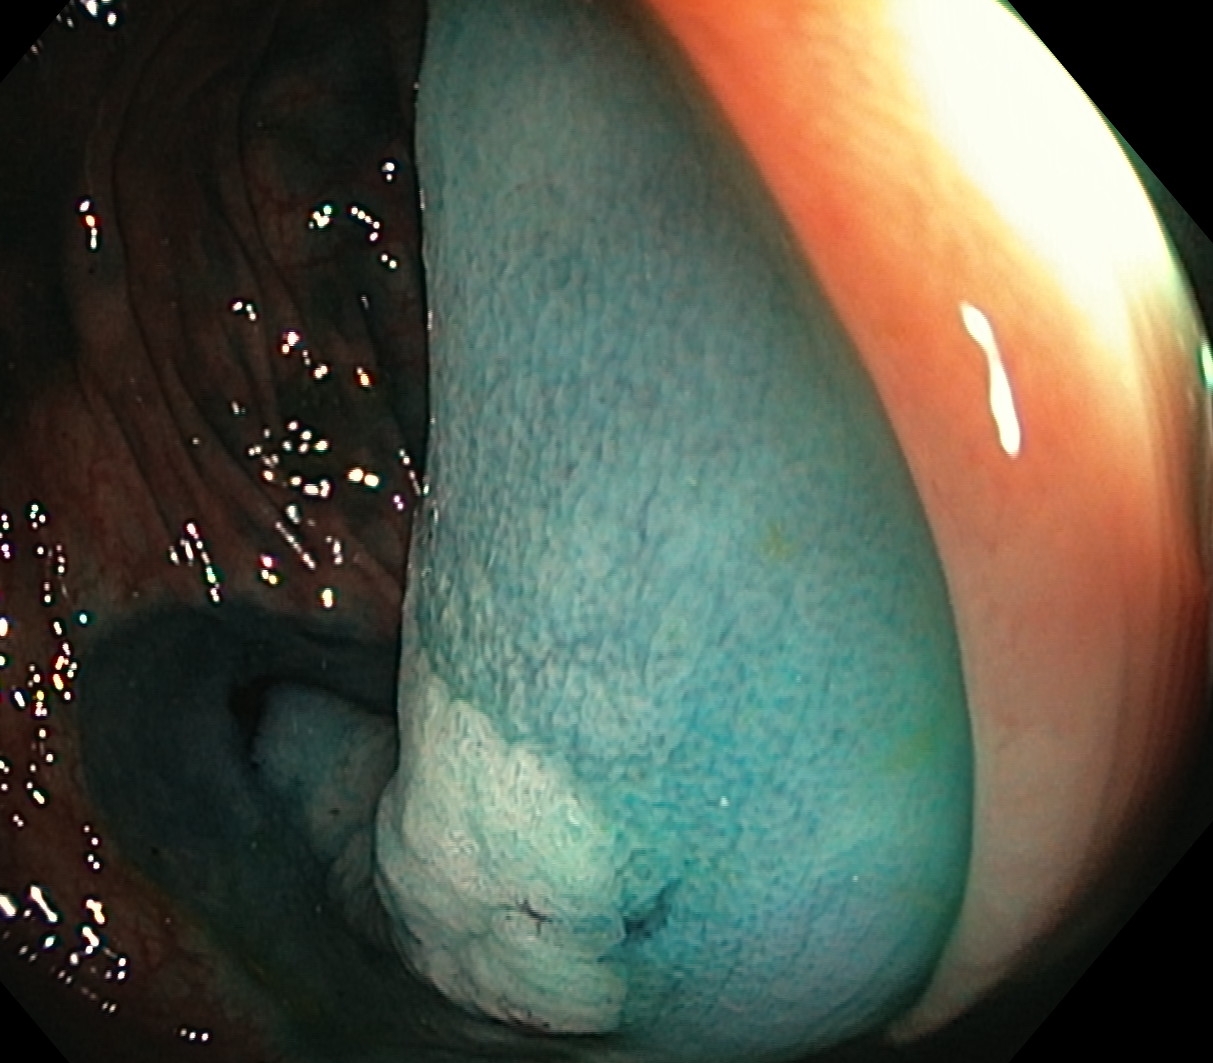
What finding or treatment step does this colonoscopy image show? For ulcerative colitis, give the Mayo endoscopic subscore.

dyed and lifted polyp (pre-resection)